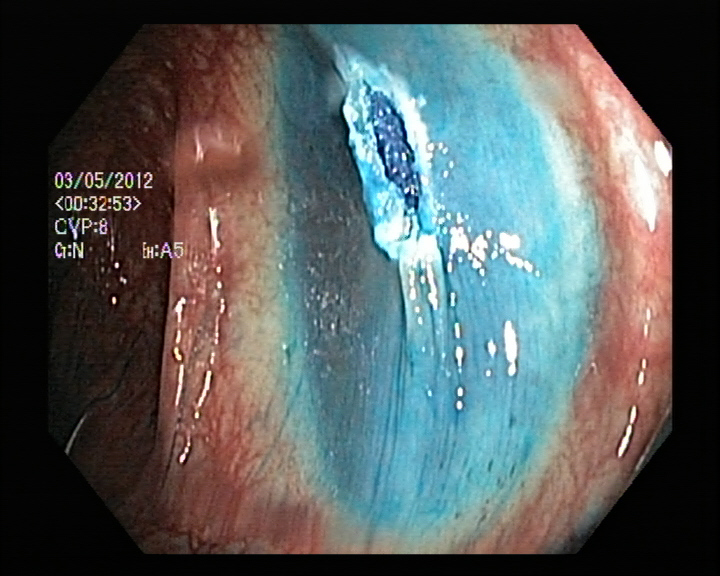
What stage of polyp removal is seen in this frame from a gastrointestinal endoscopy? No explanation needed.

dyed resection margin (post-polypectomy)